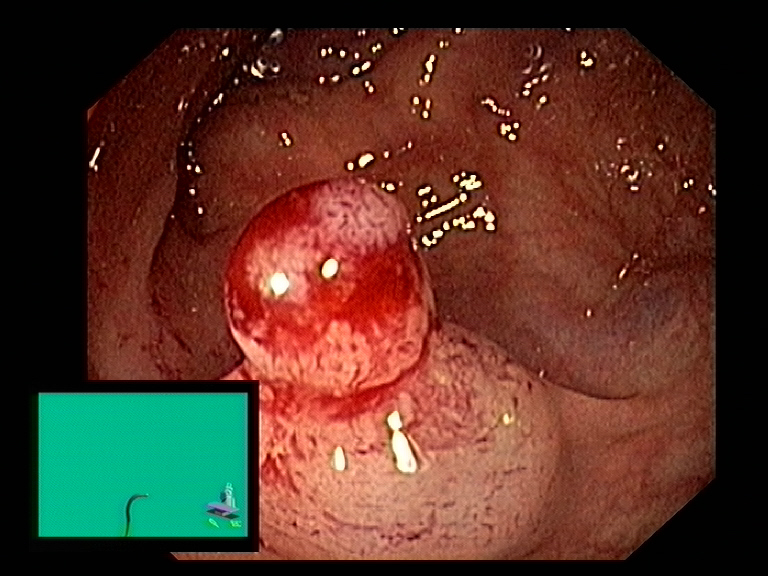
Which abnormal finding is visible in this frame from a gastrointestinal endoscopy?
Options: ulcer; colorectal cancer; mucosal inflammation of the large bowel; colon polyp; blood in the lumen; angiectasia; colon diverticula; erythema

colon polyp